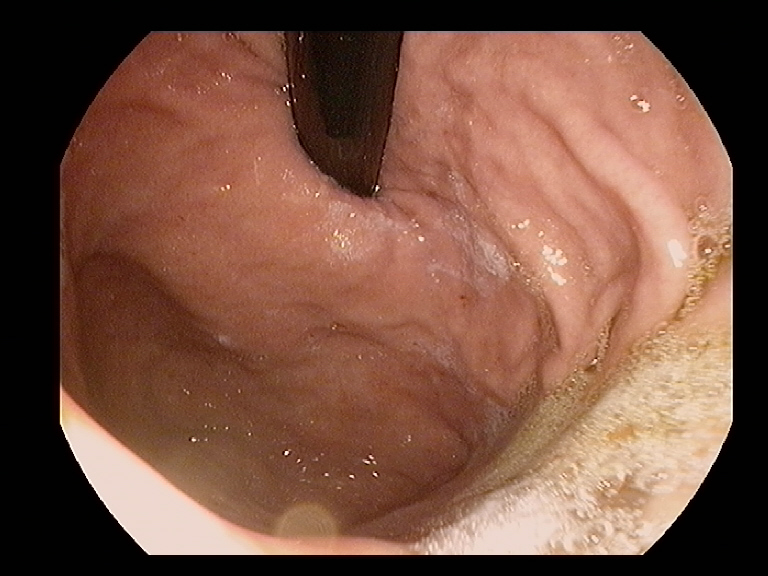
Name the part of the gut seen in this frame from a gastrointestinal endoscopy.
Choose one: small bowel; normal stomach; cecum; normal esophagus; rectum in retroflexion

normal stomach